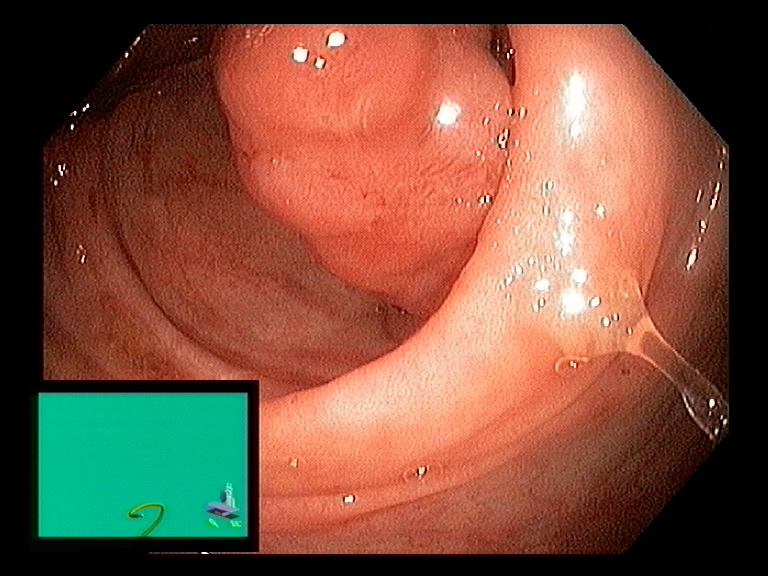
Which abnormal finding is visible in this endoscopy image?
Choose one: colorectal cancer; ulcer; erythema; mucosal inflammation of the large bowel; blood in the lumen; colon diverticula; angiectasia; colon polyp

colon polyp